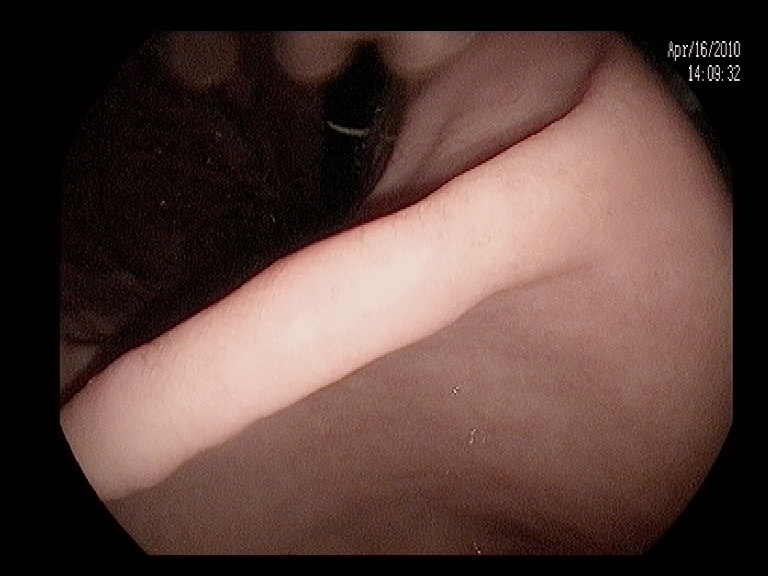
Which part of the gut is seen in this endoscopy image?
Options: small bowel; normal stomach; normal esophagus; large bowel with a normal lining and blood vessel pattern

normal stomach